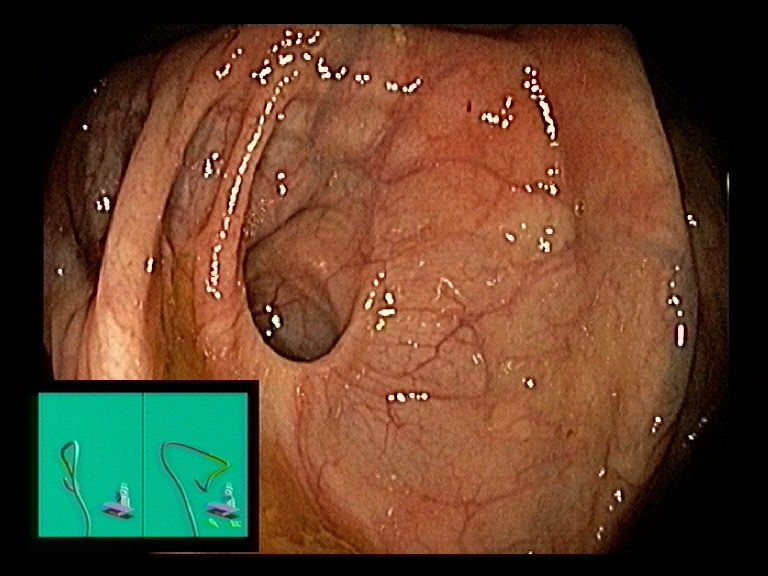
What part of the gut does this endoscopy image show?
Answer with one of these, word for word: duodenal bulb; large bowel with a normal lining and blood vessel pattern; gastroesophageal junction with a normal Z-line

large bowel with a normal lining and blood vessel pattern